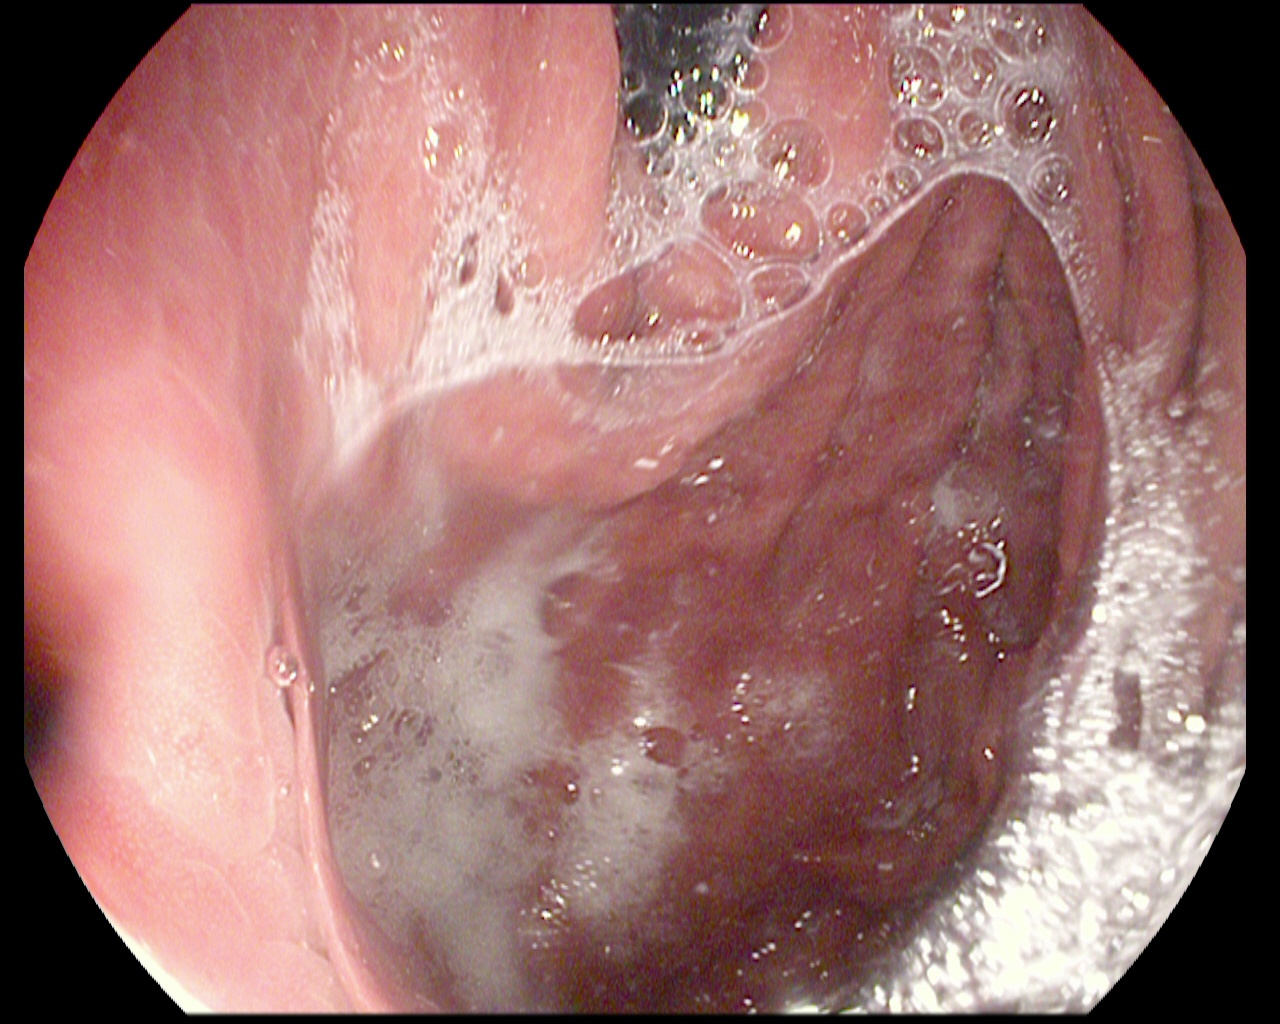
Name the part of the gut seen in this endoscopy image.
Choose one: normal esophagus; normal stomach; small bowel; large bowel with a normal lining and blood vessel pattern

normal stomach